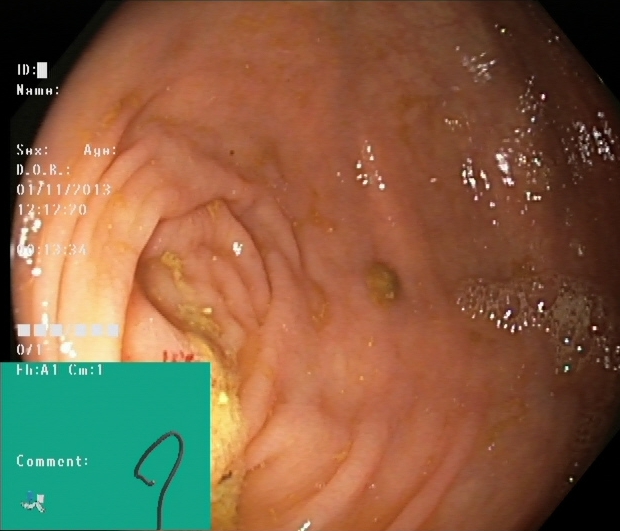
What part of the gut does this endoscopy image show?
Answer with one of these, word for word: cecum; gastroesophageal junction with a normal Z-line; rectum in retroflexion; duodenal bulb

cecum